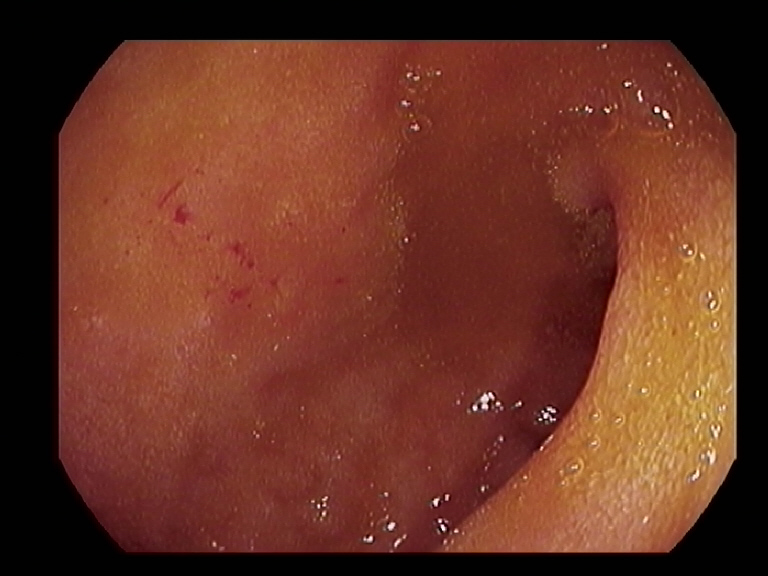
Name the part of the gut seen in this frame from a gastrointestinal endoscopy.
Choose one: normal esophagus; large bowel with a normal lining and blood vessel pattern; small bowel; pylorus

small bowel